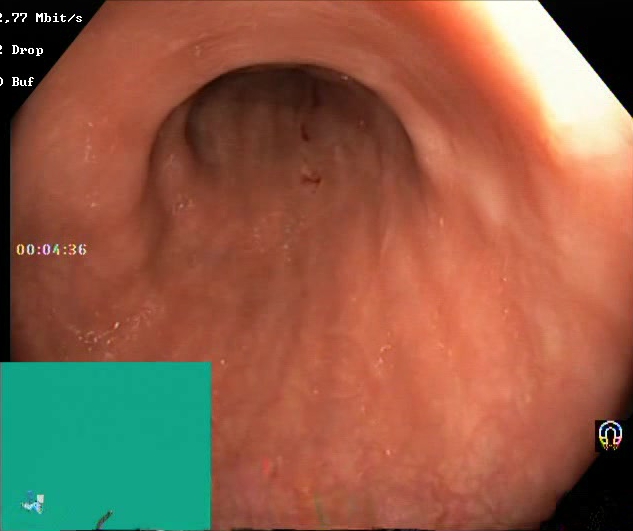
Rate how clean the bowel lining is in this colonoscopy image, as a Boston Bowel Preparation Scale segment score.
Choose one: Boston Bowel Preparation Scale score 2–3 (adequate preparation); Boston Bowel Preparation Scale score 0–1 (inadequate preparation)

Boston Bowel Preparation Scale score 2–3 (adequate preparation)